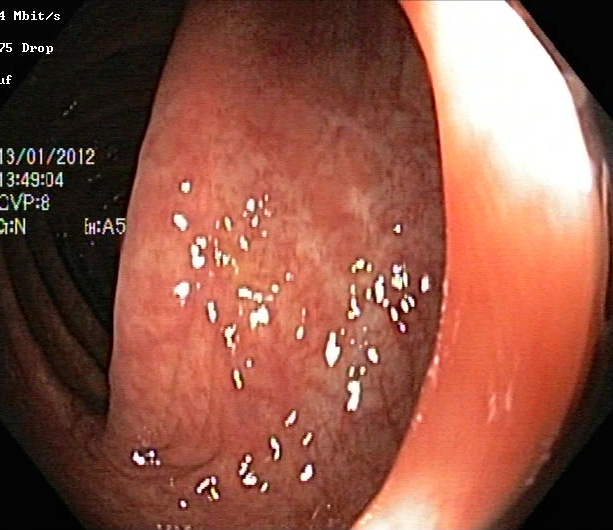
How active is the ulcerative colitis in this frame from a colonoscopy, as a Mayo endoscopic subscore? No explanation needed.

ulcerative colitis, Mayo endoscopic subscore 1